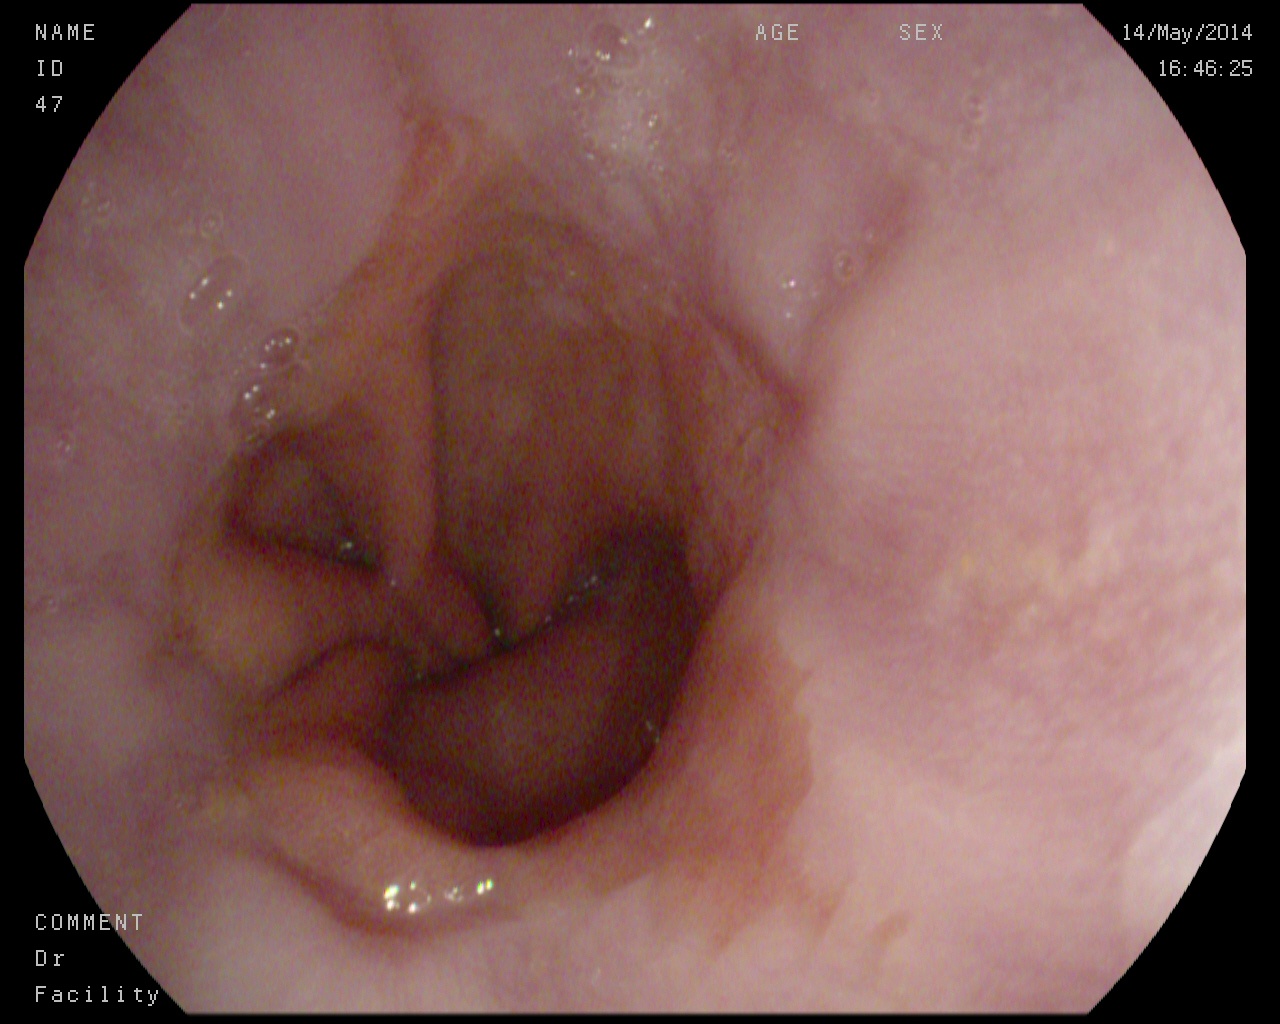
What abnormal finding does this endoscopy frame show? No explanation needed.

Barrett's esophagus